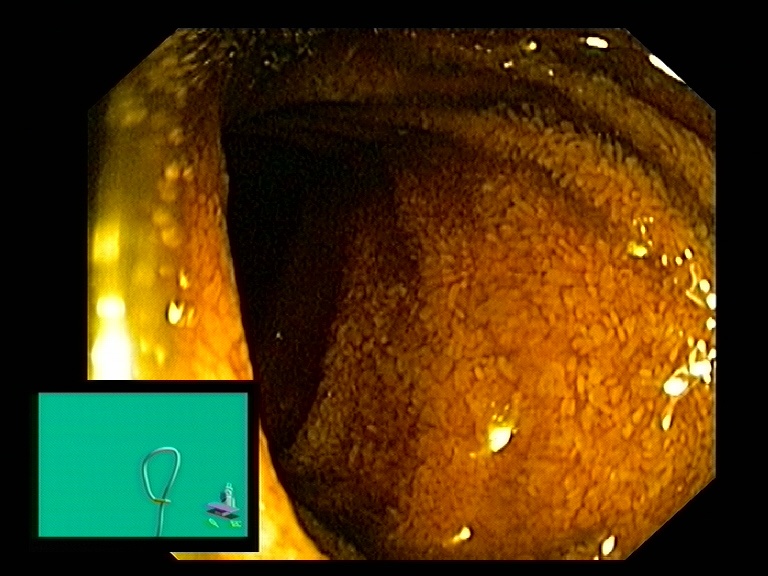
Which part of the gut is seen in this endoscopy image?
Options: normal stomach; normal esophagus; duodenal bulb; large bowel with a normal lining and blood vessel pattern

large bowel with a normal lining and blood vessel pattern